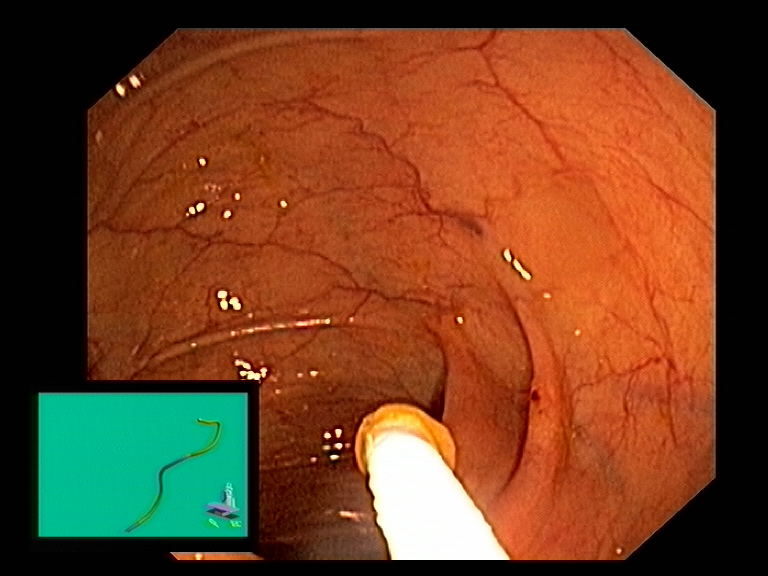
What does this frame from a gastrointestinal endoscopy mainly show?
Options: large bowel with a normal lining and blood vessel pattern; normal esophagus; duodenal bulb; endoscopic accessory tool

endoscopic accessory tool